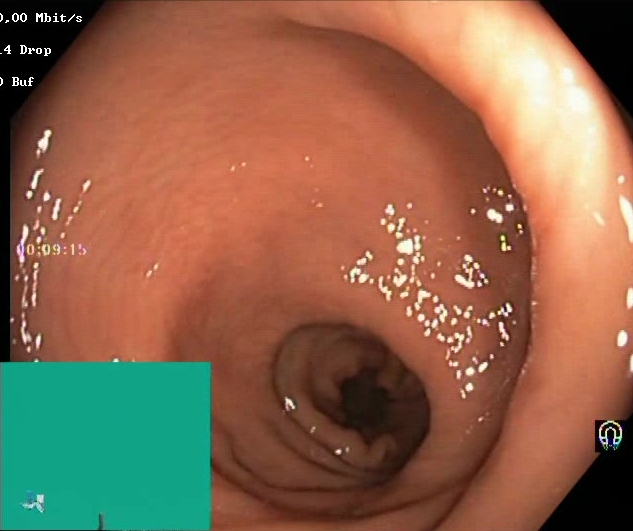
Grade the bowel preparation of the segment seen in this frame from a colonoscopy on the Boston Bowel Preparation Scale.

Boston Bowel Preparation Scale score 2–3 (adequate preparation)